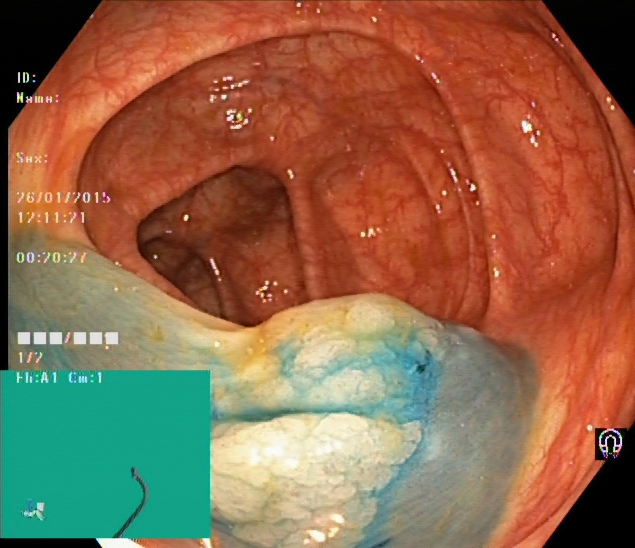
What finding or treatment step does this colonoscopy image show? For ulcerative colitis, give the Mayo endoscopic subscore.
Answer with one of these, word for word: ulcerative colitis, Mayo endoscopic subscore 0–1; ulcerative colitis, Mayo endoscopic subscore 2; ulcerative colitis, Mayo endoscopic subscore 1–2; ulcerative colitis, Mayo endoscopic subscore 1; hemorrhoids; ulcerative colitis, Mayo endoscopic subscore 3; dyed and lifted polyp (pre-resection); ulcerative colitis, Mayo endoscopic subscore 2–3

dyed and lifted polyp (pre-resection)